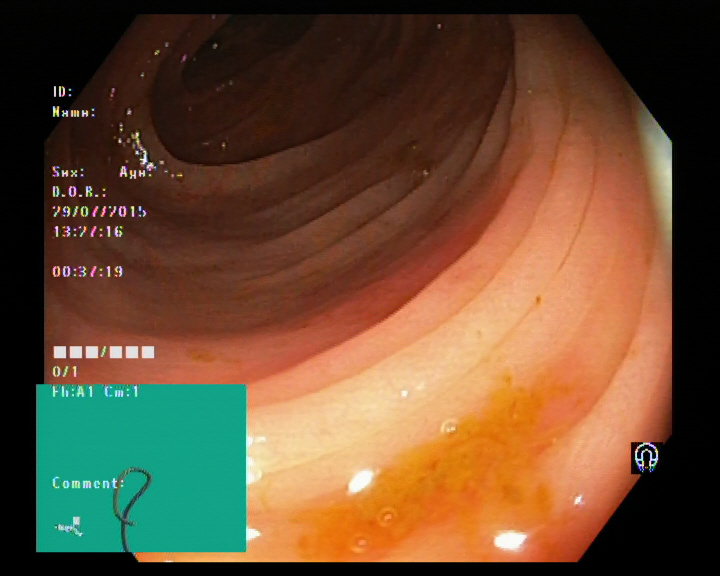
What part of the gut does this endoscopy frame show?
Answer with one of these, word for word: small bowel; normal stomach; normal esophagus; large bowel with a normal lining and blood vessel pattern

large bowel with a normal lining and blood vessel pattern